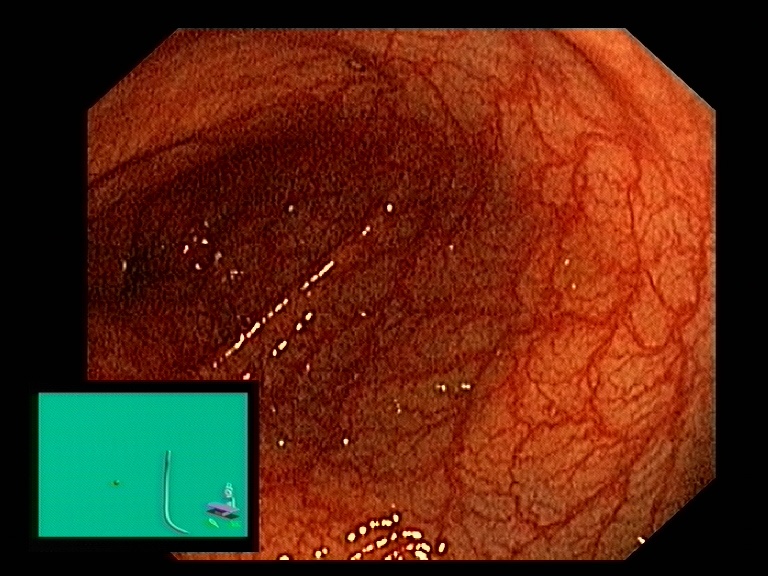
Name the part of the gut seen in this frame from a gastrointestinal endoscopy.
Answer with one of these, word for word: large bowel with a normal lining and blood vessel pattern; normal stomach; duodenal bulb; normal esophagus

large bowel with a normal lining and blood vessel pattern